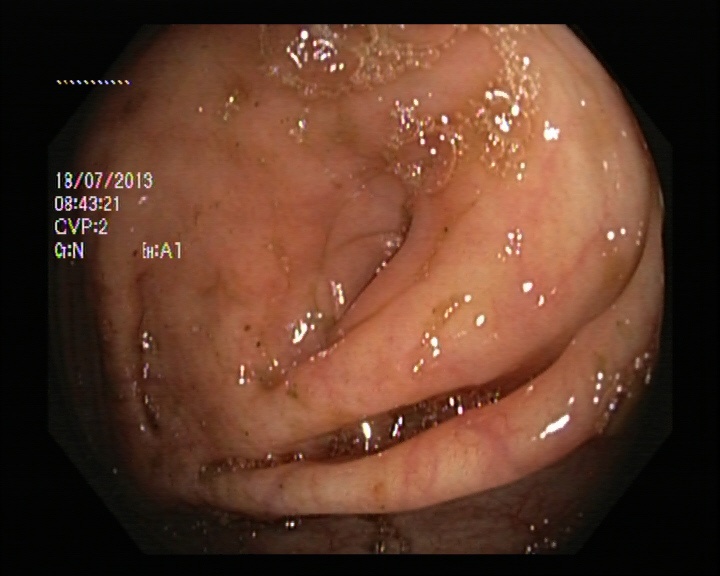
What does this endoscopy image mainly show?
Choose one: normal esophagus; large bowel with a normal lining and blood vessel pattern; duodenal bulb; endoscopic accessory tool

large bowel with a normal lining and blood vessel pattern